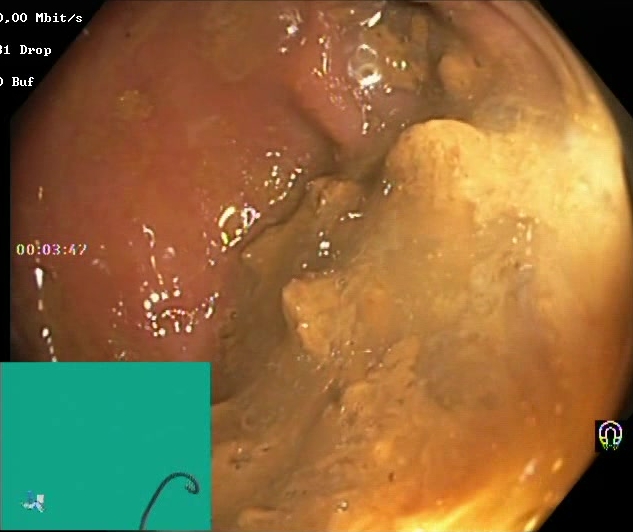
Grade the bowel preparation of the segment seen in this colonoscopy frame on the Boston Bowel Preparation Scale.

Boston Bowel Preparation Scale score 0–1 (inadequate preparation)